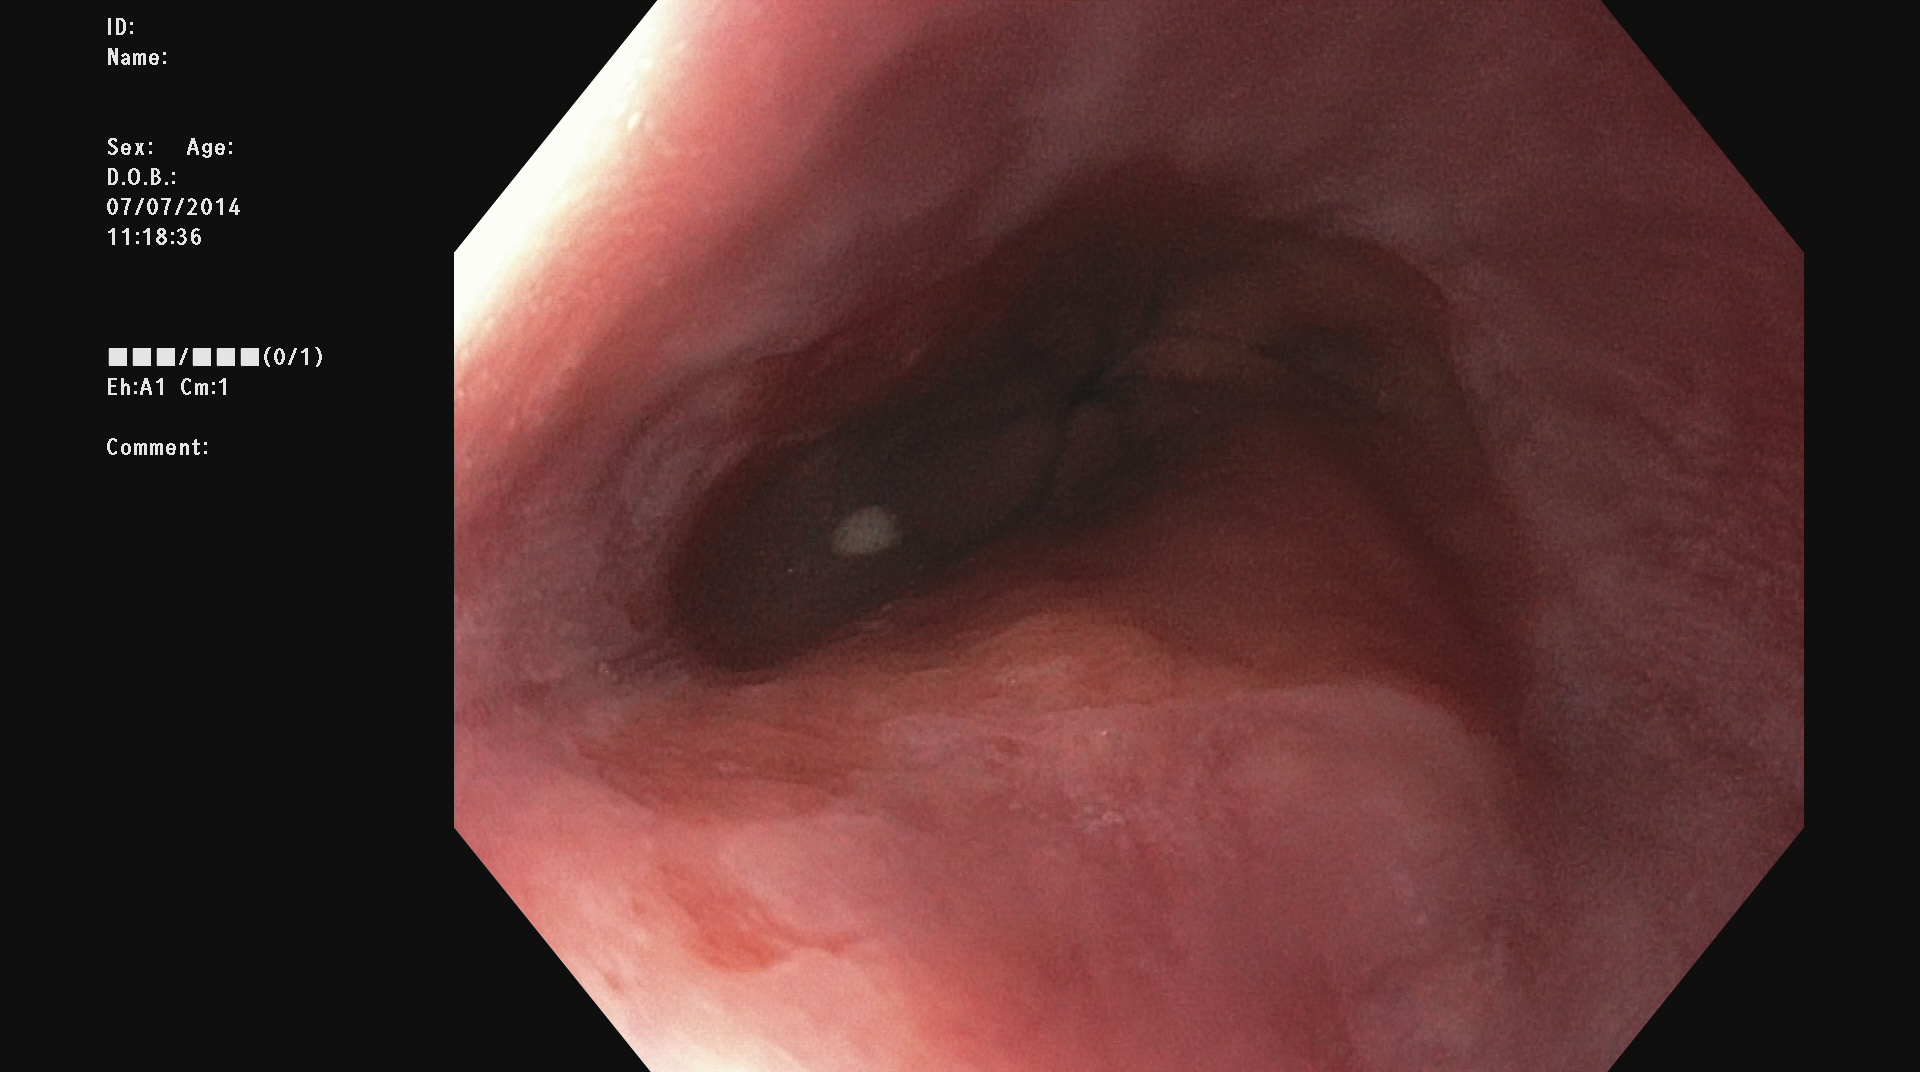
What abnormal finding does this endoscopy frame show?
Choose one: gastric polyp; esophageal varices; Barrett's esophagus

Barrett's esophagus